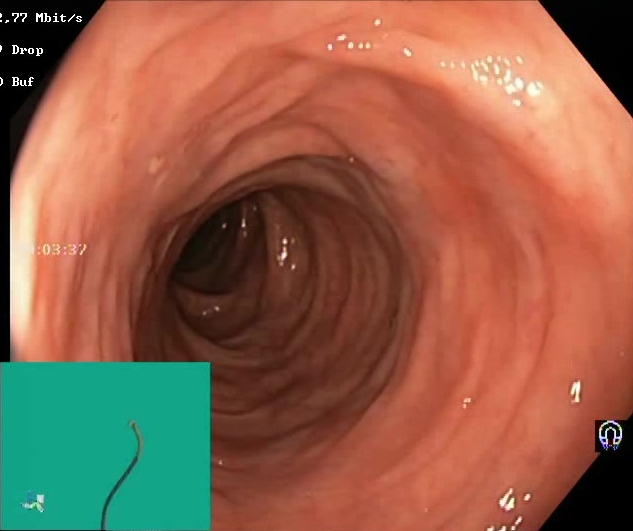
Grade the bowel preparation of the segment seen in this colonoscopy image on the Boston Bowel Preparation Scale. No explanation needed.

Boston Bowel Preparation Scale score 2–3 (adequate preparation)